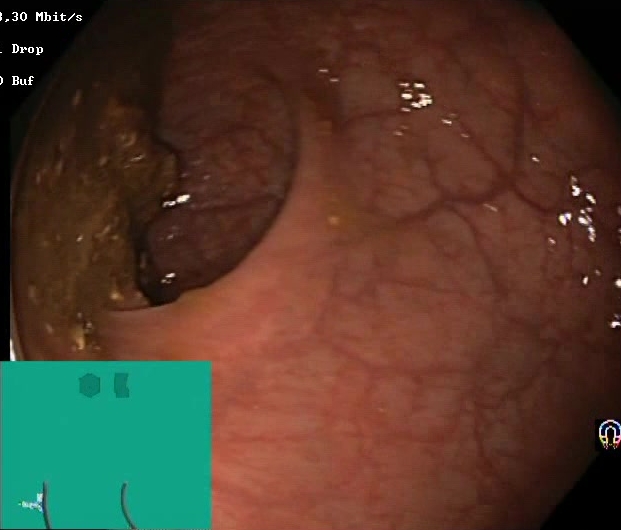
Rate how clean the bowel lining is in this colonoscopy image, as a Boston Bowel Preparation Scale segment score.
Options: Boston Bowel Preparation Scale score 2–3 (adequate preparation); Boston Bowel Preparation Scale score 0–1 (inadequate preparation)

Boston Bowel Preparation Scale score 0–1 (inadequate preparation)